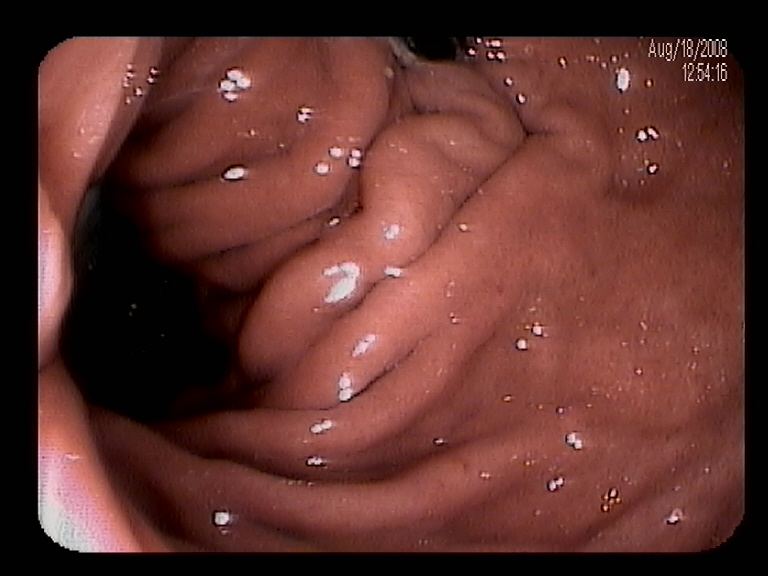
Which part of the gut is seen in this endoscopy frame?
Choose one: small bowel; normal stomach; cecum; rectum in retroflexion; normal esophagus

normal stomach